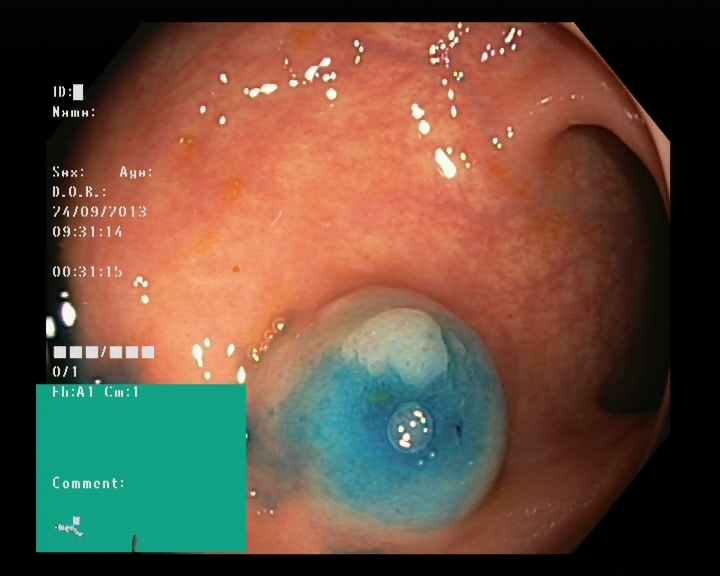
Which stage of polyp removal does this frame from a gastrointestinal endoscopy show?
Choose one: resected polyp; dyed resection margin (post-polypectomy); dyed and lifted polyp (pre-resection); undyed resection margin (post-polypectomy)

dyed and lifted polyp (pre-resection)